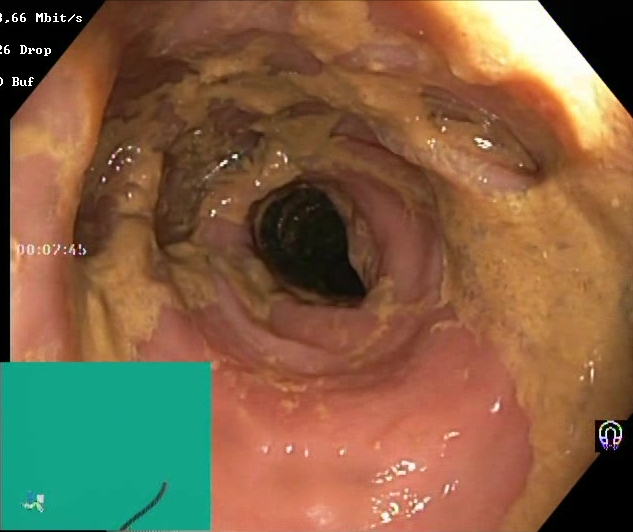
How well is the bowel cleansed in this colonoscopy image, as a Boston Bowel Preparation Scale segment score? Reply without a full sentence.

Boston Bowel Preparation Scale score 0–1 (inadequate preparation)